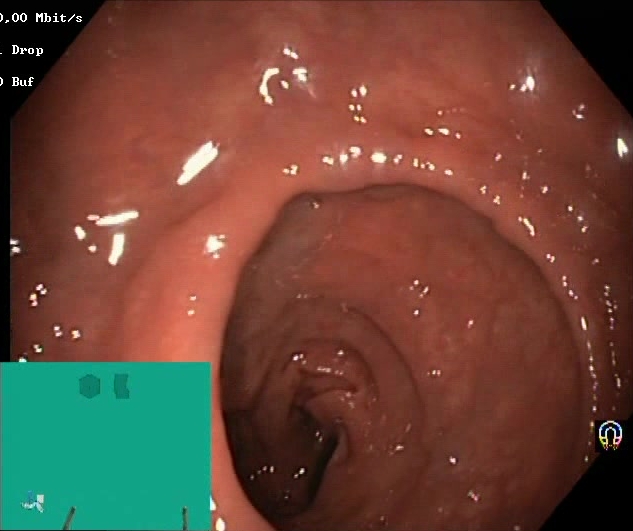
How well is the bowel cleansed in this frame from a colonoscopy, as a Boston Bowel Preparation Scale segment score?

Boston Bowel Preparation Scale score 2–3 (adequate preparation)